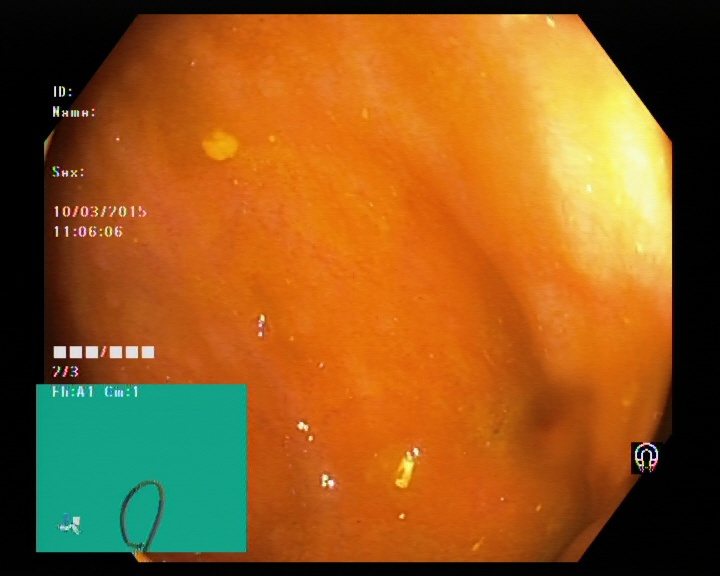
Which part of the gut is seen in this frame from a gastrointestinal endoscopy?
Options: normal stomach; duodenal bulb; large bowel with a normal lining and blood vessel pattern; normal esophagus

large bowel with a normal lining and blood vessel pattern